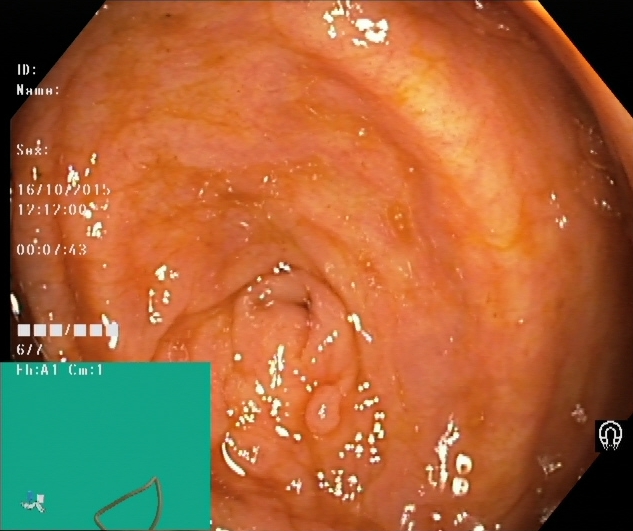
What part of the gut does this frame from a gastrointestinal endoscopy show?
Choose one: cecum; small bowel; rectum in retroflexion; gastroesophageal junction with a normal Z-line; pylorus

cecum